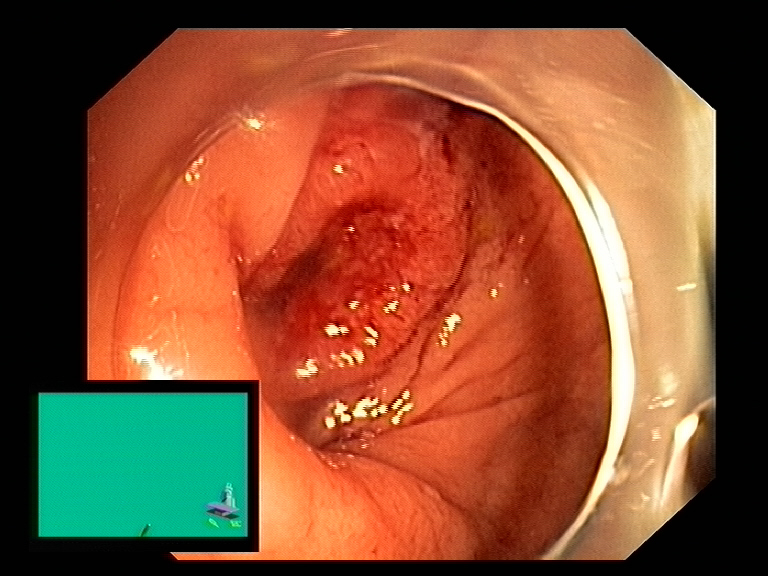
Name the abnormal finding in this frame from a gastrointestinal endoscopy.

colorectal cancer